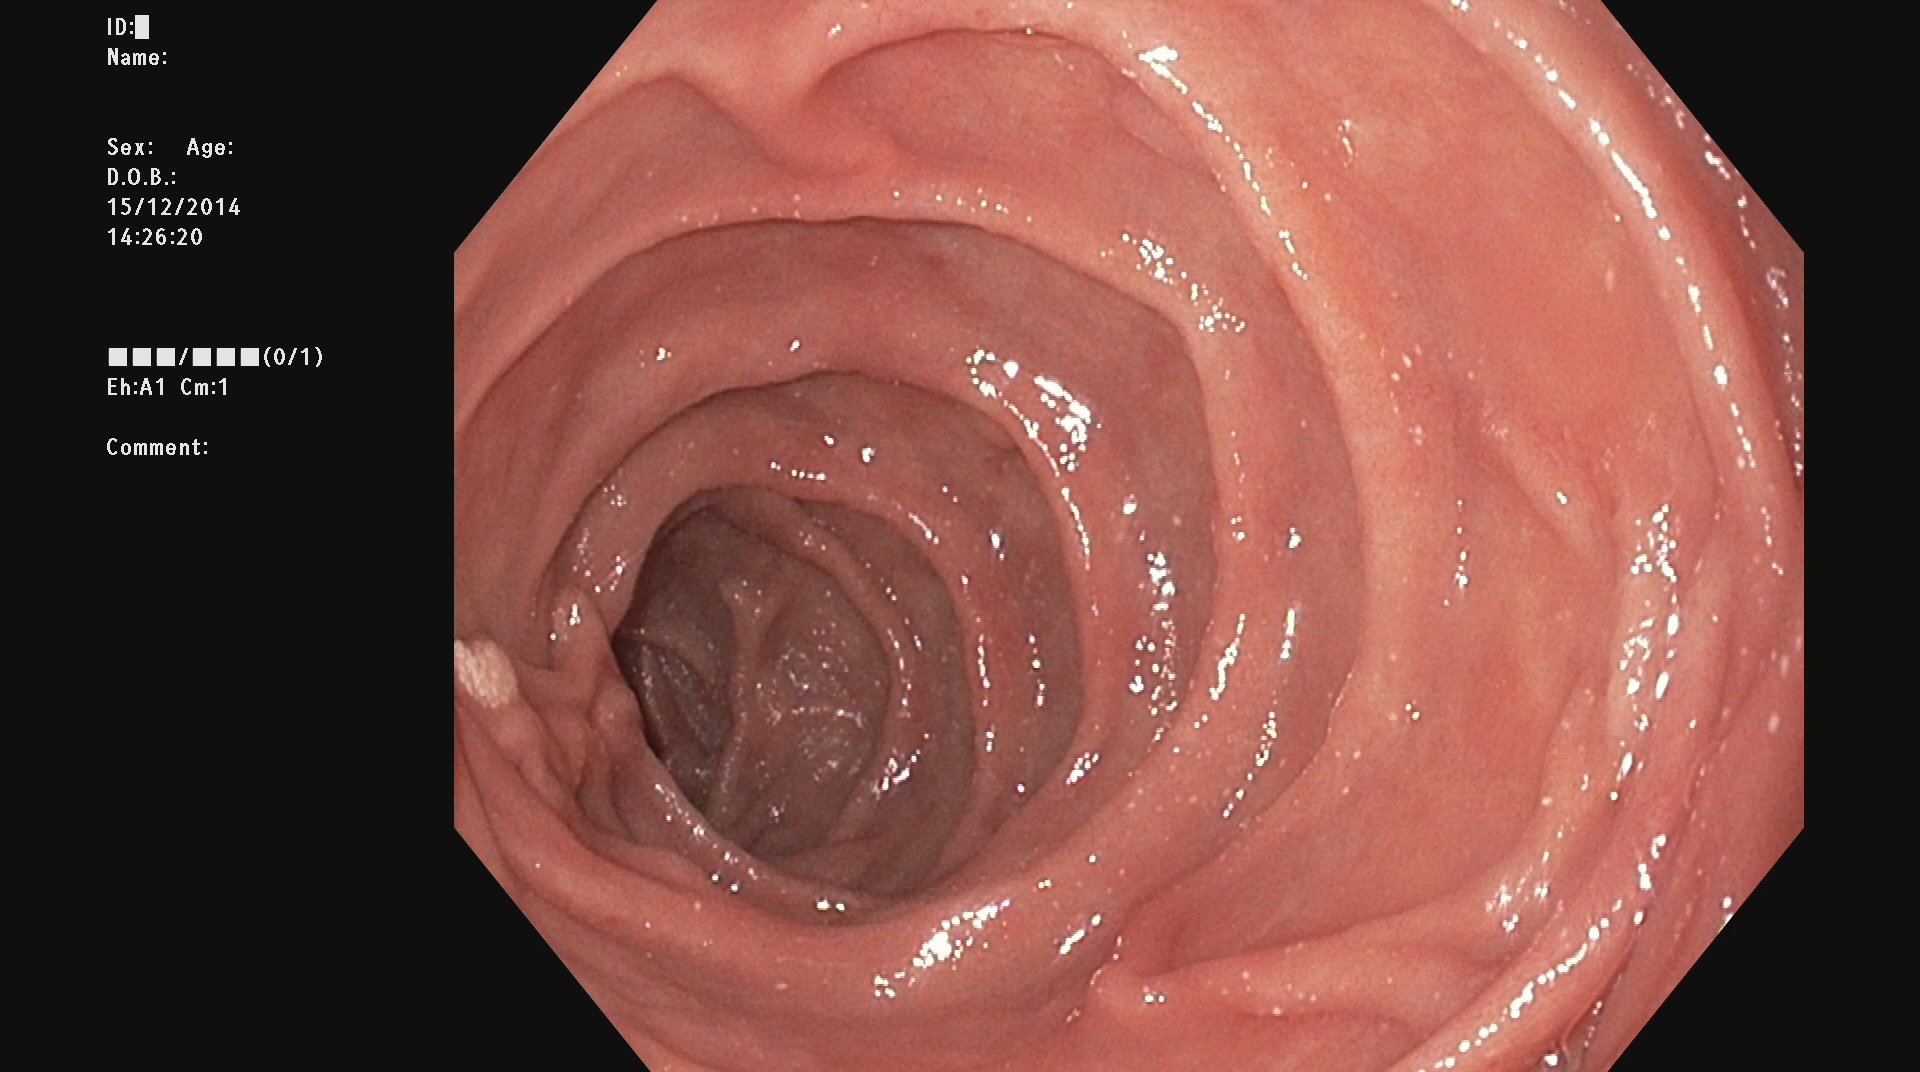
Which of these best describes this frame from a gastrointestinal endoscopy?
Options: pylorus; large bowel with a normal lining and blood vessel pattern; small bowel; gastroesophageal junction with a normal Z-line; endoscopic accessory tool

small bowel